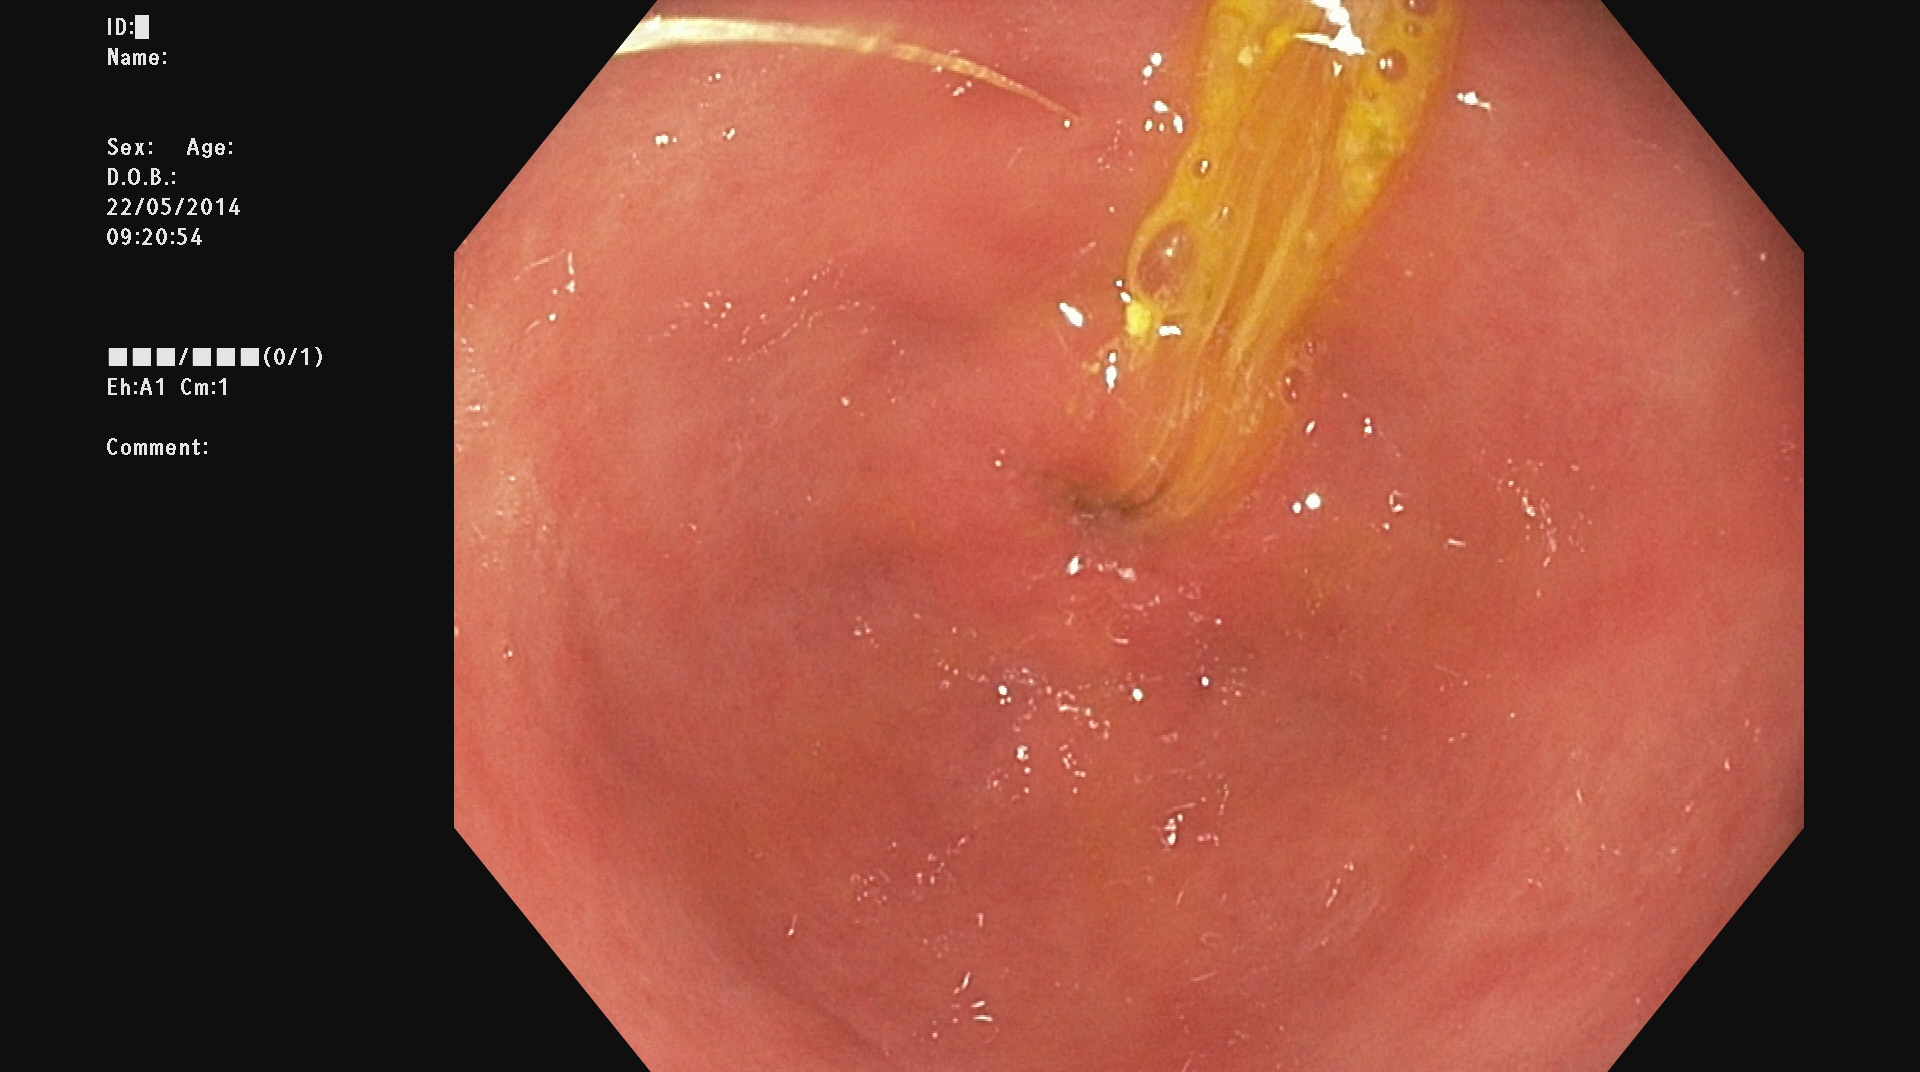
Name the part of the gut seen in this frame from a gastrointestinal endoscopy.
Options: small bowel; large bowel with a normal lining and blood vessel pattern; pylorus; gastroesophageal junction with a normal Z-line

pylorus